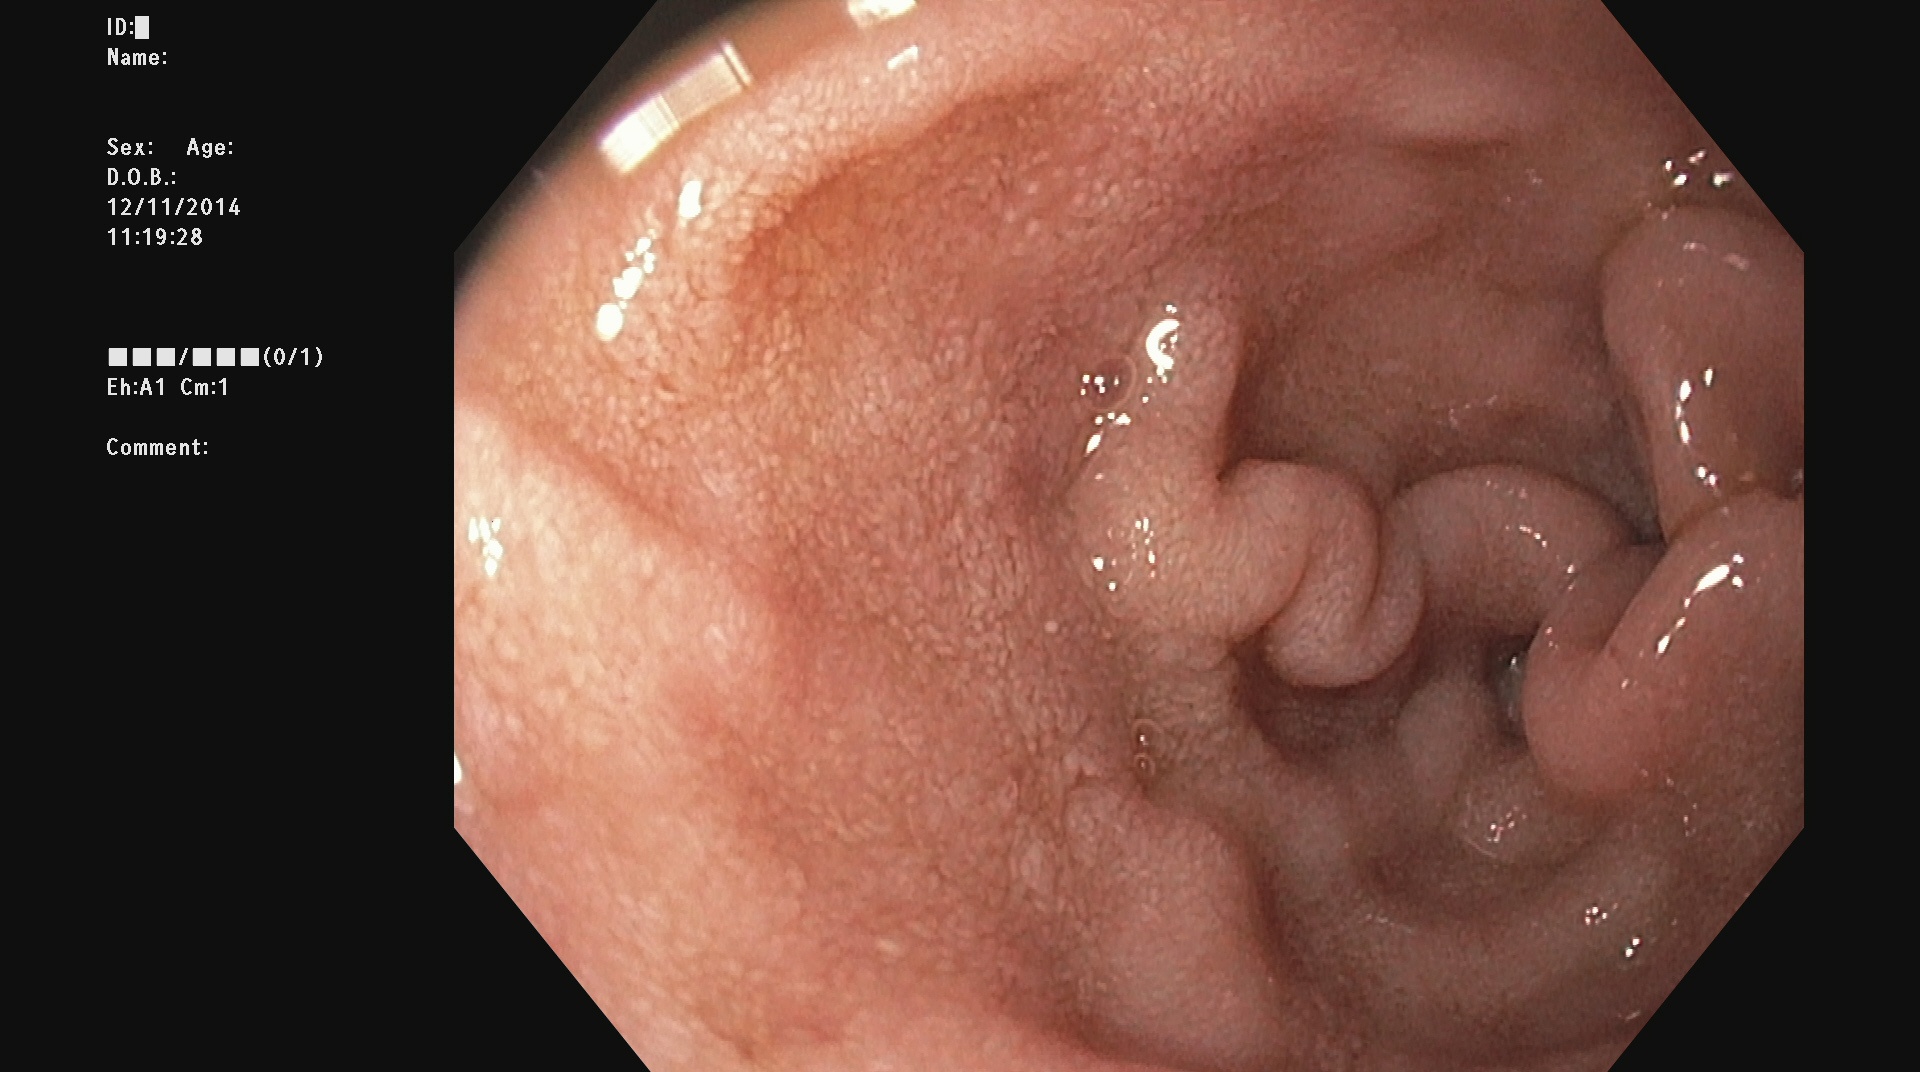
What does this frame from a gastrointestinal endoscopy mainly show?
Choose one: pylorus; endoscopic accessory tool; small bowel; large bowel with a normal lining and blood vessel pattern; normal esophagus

small bowel